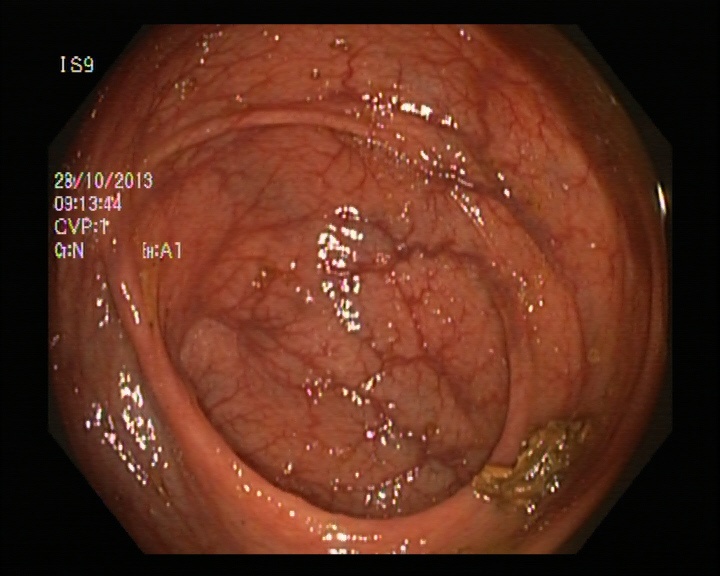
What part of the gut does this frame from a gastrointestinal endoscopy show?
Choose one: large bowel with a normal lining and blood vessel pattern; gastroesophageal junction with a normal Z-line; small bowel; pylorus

large bowel with a normal lining and blood vessel pattern